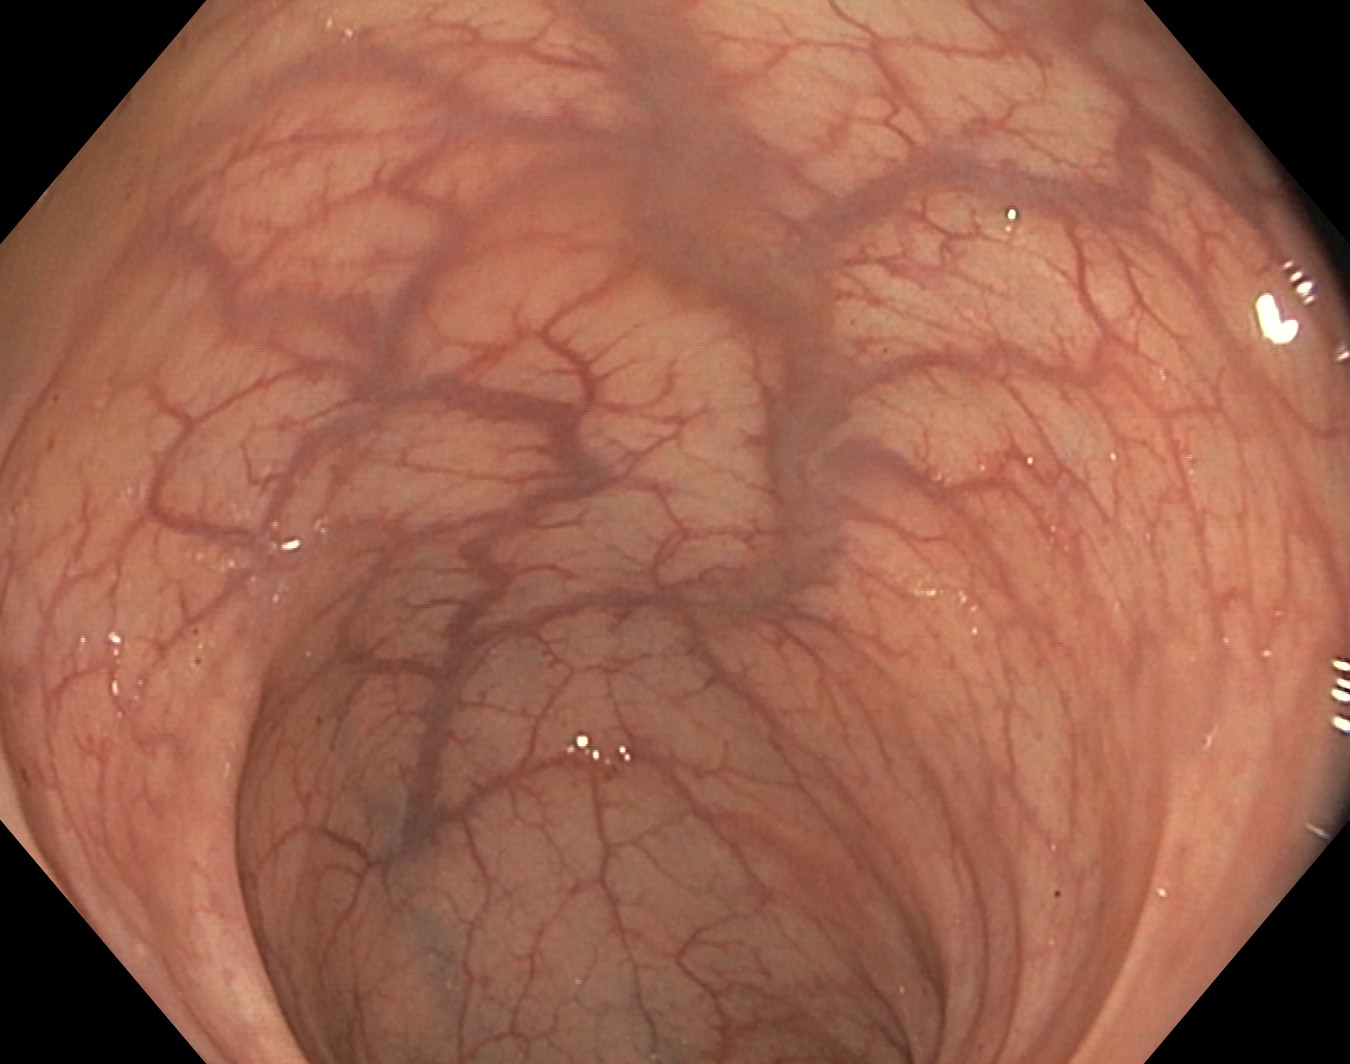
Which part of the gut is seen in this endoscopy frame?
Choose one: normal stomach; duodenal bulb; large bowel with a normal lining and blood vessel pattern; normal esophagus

large bowel with a normal lining and blood vessel pattern